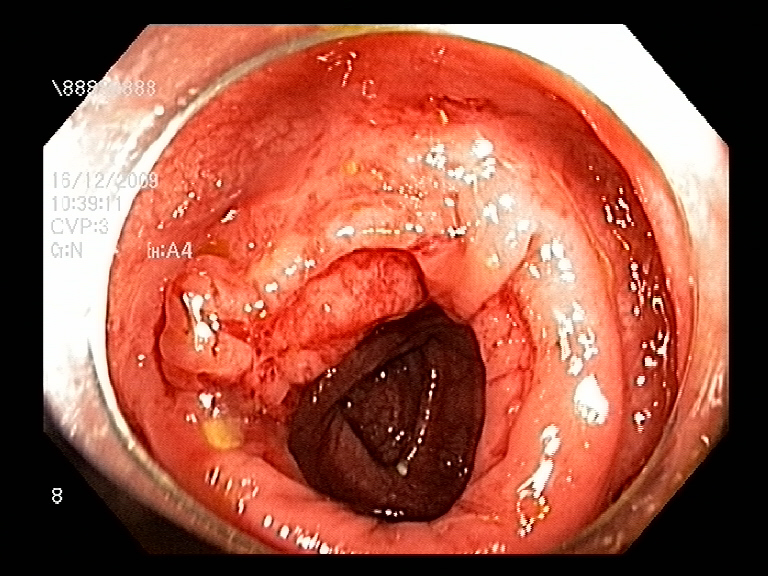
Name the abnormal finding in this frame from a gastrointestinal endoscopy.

colon polyp